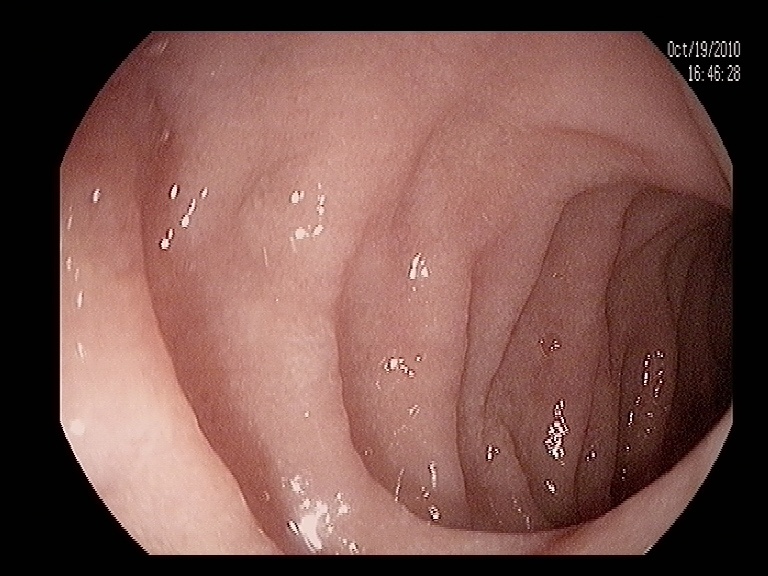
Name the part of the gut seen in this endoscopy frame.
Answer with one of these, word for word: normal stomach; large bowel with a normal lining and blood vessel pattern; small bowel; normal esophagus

small bowel